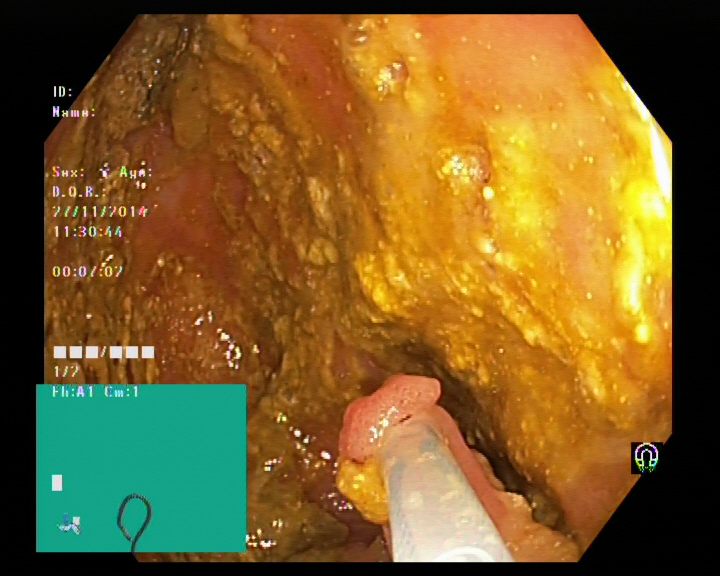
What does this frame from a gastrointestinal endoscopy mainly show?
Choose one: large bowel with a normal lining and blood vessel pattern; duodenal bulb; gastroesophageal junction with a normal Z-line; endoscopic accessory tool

endoscopic accessory tool